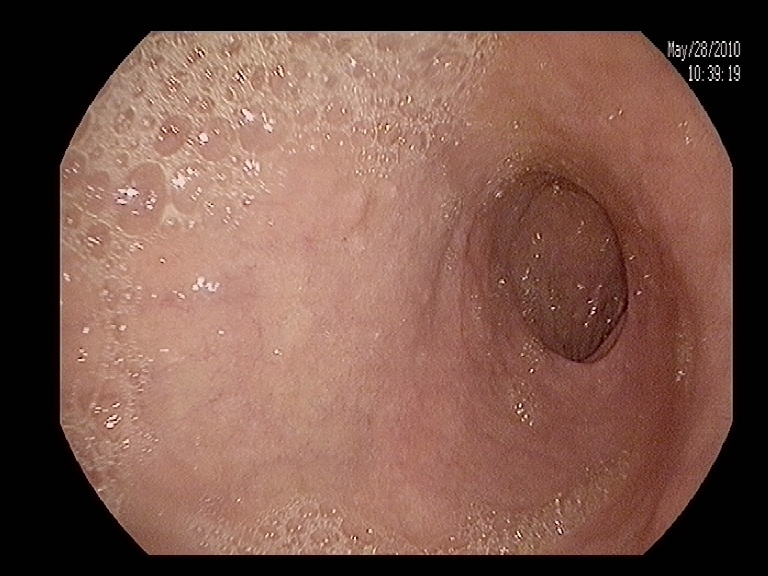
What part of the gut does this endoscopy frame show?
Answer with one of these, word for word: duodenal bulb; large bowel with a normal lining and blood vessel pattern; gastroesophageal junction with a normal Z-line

duodenal bulb